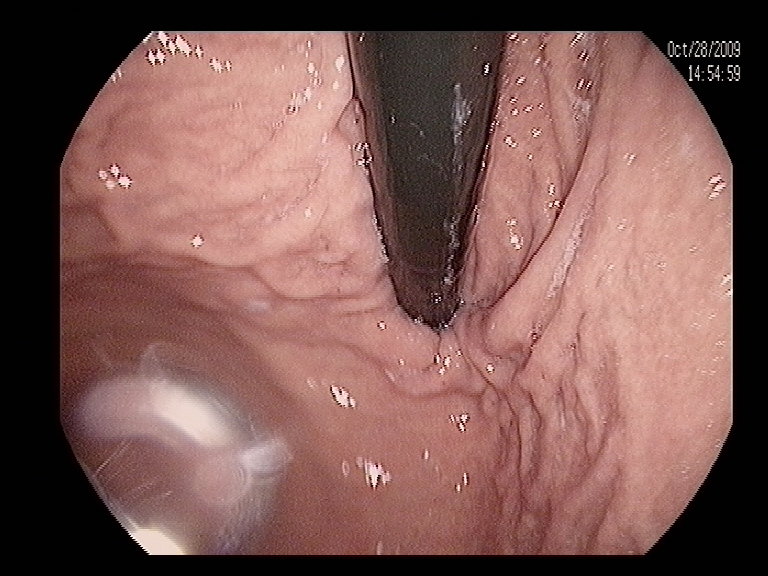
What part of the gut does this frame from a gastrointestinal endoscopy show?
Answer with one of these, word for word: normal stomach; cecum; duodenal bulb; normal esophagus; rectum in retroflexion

normal stomach